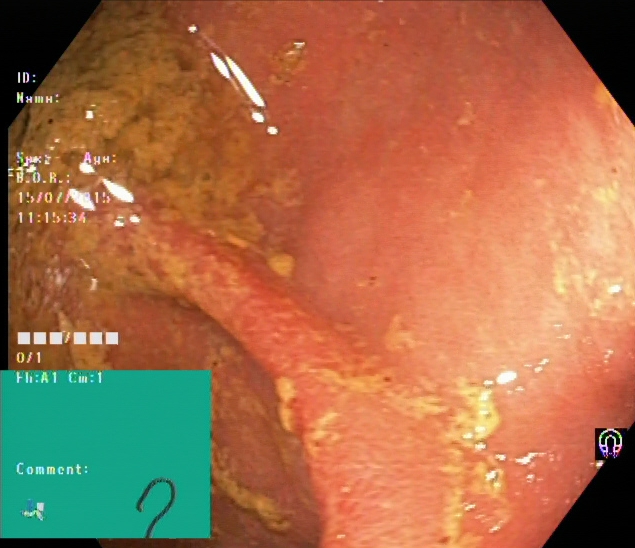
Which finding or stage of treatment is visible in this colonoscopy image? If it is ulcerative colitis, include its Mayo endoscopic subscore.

ulcerative colitis, Mayo endoscopic subscore 1